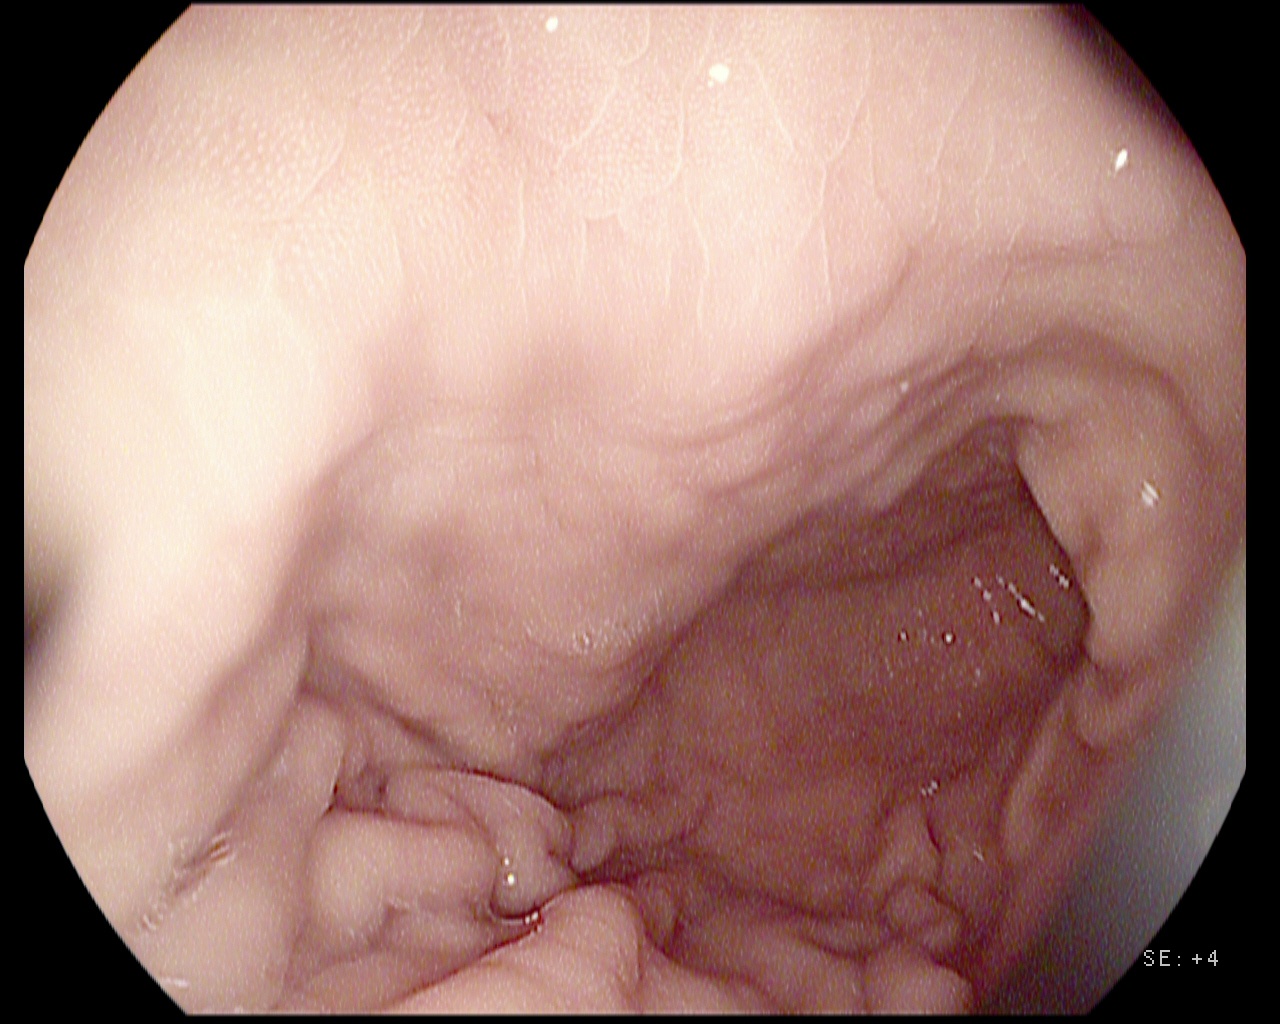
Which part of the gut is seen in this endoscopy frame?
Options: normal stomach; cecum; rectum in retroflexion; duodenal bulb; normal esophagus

normal stomach